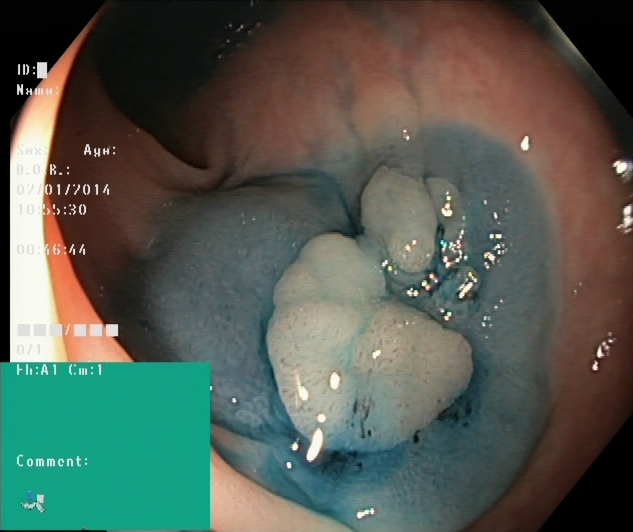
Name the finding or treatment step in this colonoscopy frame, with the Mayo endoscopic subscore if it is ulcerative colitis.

dyed and lifted polyp (pre-resection)